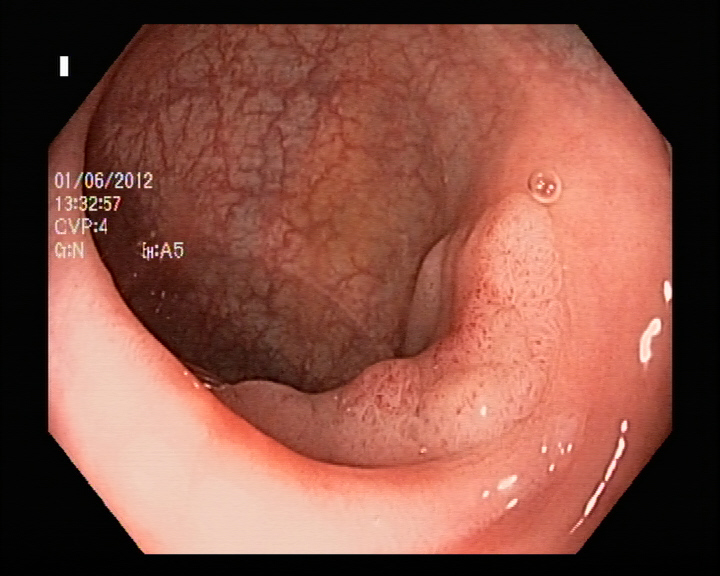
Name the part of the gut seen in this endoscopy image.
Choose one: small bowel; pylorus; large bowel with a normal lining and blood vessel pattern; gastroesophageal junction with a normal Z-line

large bowel with a normal lining and blood vessel pattern